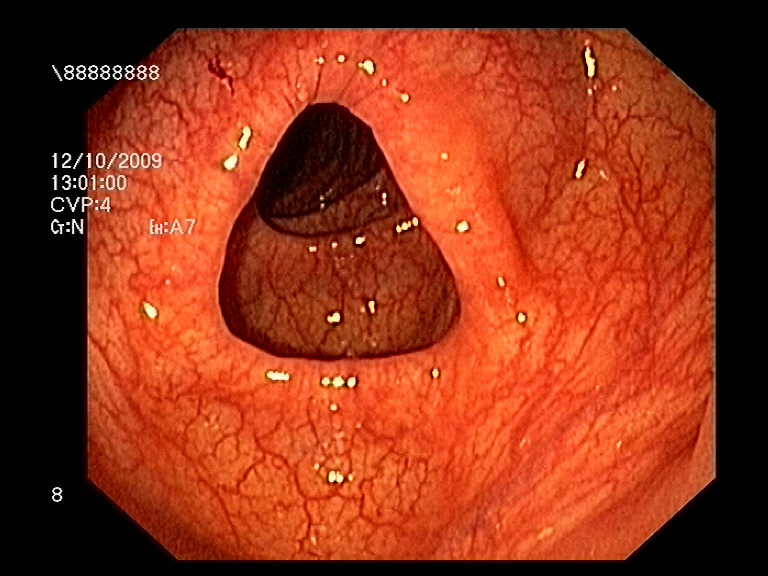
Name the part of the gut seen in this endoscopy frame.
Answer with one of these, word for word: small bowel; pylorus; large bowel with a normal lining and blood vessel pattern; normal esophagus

large bowel with a normal lining and blood vessel pattern